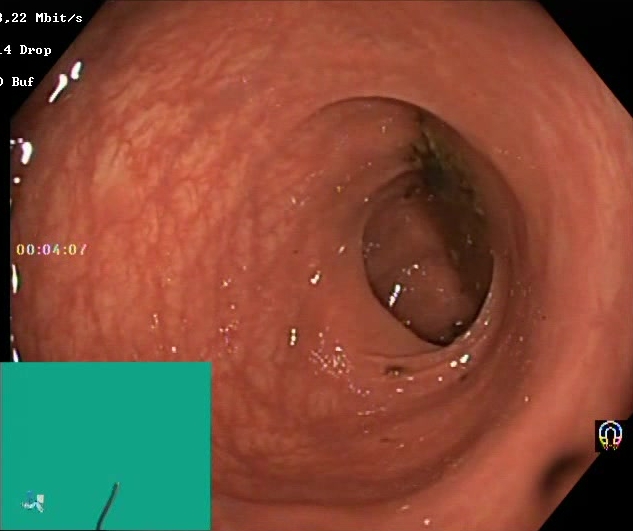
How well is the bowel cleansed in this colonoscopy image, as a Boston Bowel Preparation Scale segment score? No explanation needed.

Boston Bowel Preparation Scale score 0–1 (inadequate preparation)